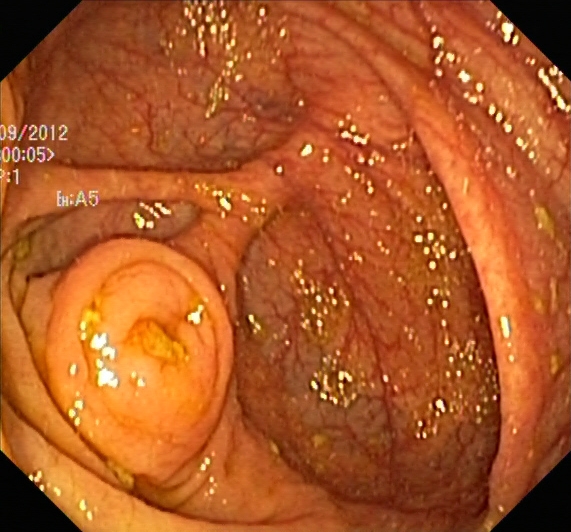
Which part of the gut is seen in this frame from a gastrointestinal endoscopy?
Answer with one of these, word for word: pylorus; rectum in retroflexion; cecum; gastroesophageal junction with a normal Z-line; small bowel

cecum